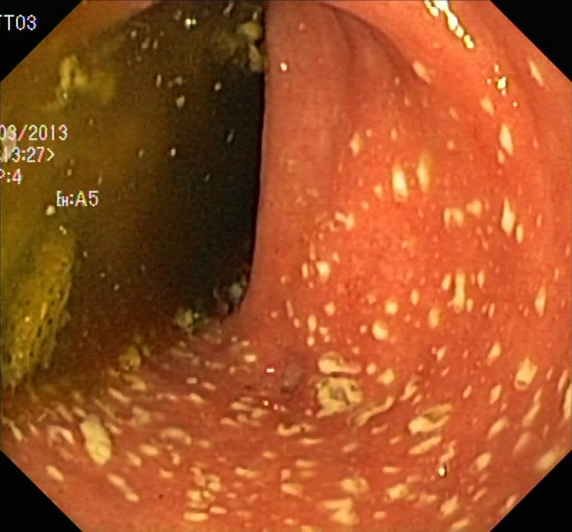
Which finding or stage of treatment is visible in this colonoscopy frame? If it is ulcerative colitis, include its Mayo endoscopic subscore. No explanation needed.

ulcerative colitis, Mayo endoscopic subscore 2